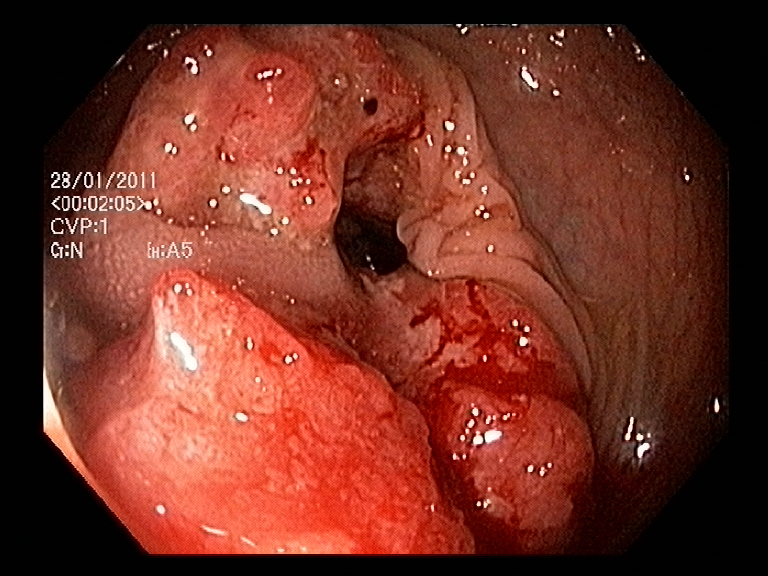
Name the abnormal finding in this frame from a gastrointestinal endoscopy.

colorectal cancer